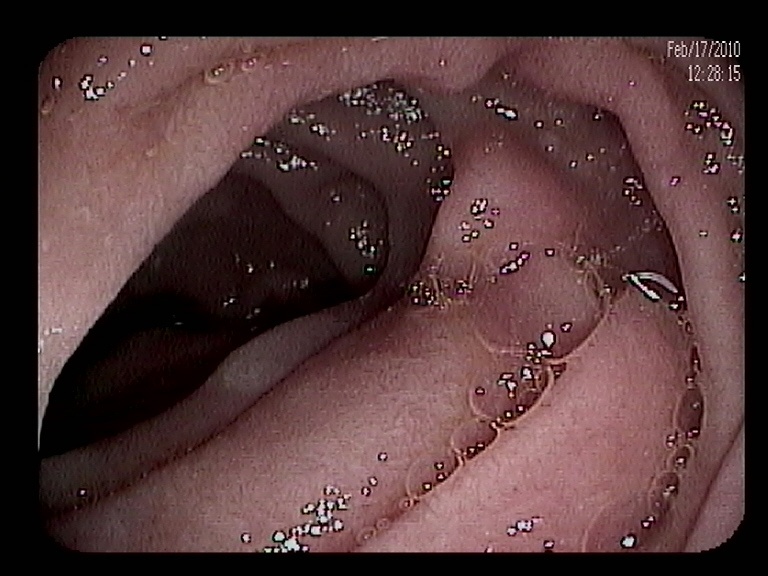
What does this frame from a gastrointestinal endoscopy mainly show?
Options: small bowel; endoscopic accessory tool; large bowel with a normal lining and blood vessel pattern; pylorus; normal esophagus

small bowel